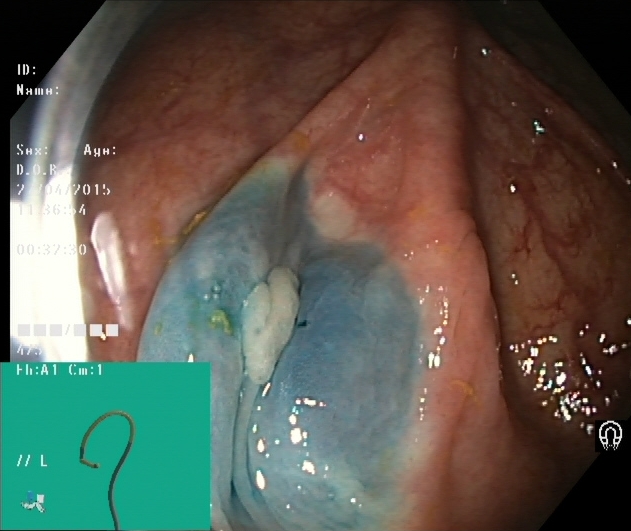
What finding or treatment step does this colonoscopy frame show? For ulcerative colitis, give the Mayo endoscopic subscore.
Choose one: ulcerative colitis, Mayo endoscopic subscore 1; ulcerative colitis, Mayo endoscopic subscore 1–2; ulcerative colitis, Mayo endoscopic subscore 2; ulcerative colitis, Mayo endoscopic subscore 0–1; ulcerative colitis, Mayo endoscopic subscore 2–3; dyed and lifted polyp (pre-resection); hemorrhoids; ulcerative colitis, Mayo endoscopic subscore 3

dyed and lifted polyp (pre-resection)